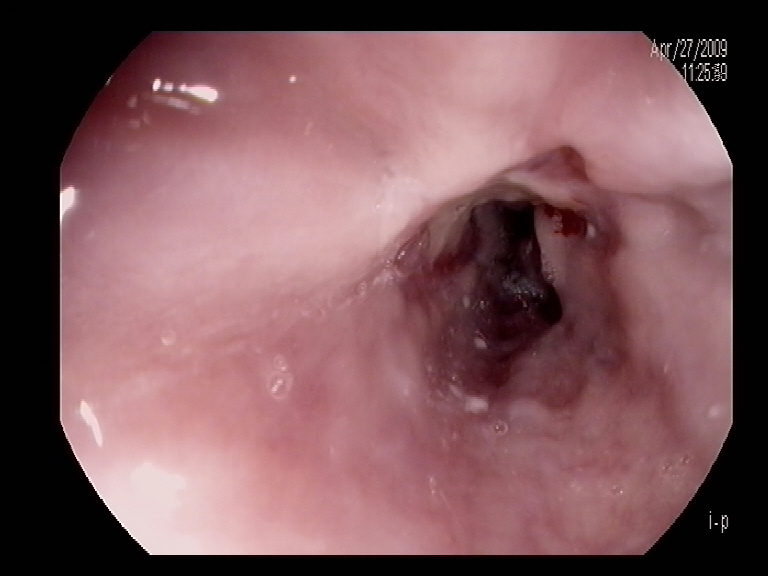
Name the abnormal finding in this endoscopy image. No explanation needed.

esophagitis